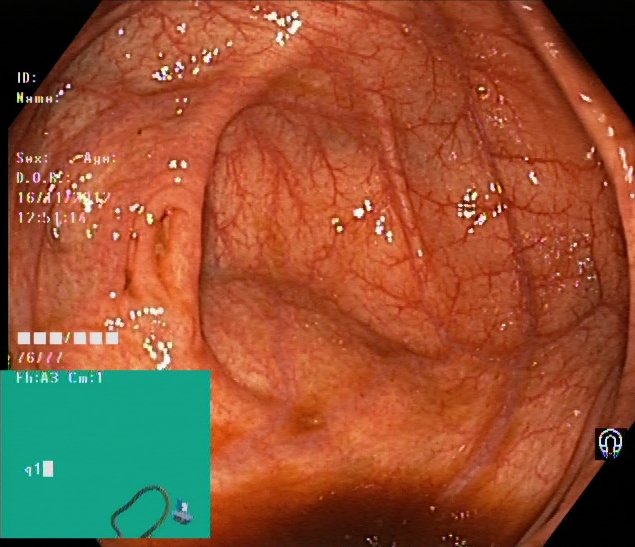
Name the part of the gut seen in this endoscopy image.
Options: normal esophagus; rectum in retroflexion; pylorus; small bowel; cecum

cecum